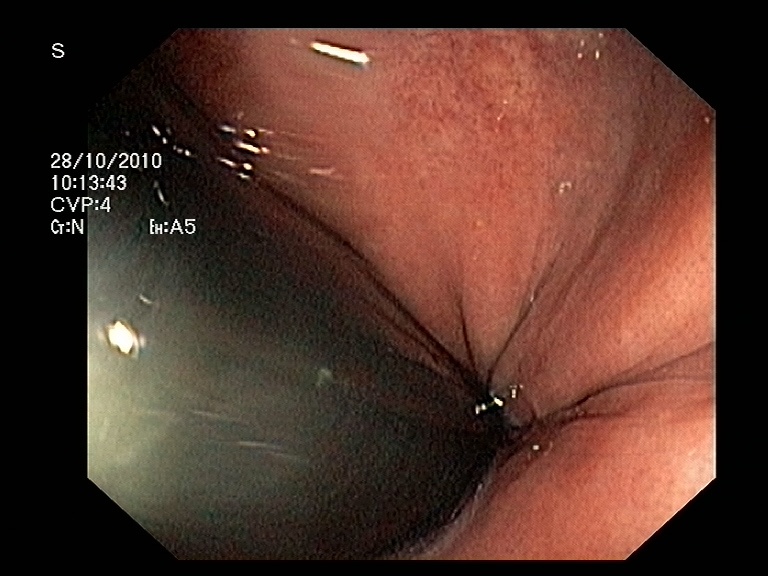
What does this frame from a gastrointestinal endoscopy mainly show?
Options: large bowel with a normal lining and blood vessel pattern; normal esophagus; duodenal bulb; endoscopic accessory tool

endoscopic accessory tool